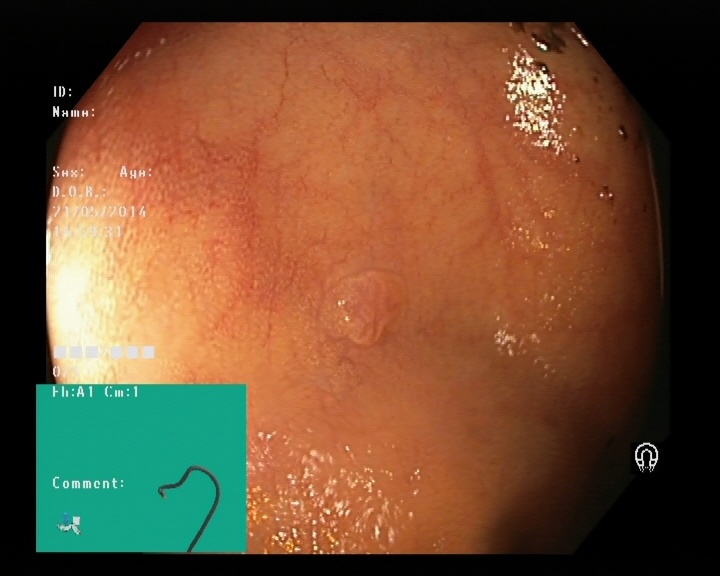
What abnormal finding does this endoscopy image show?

colon polyp